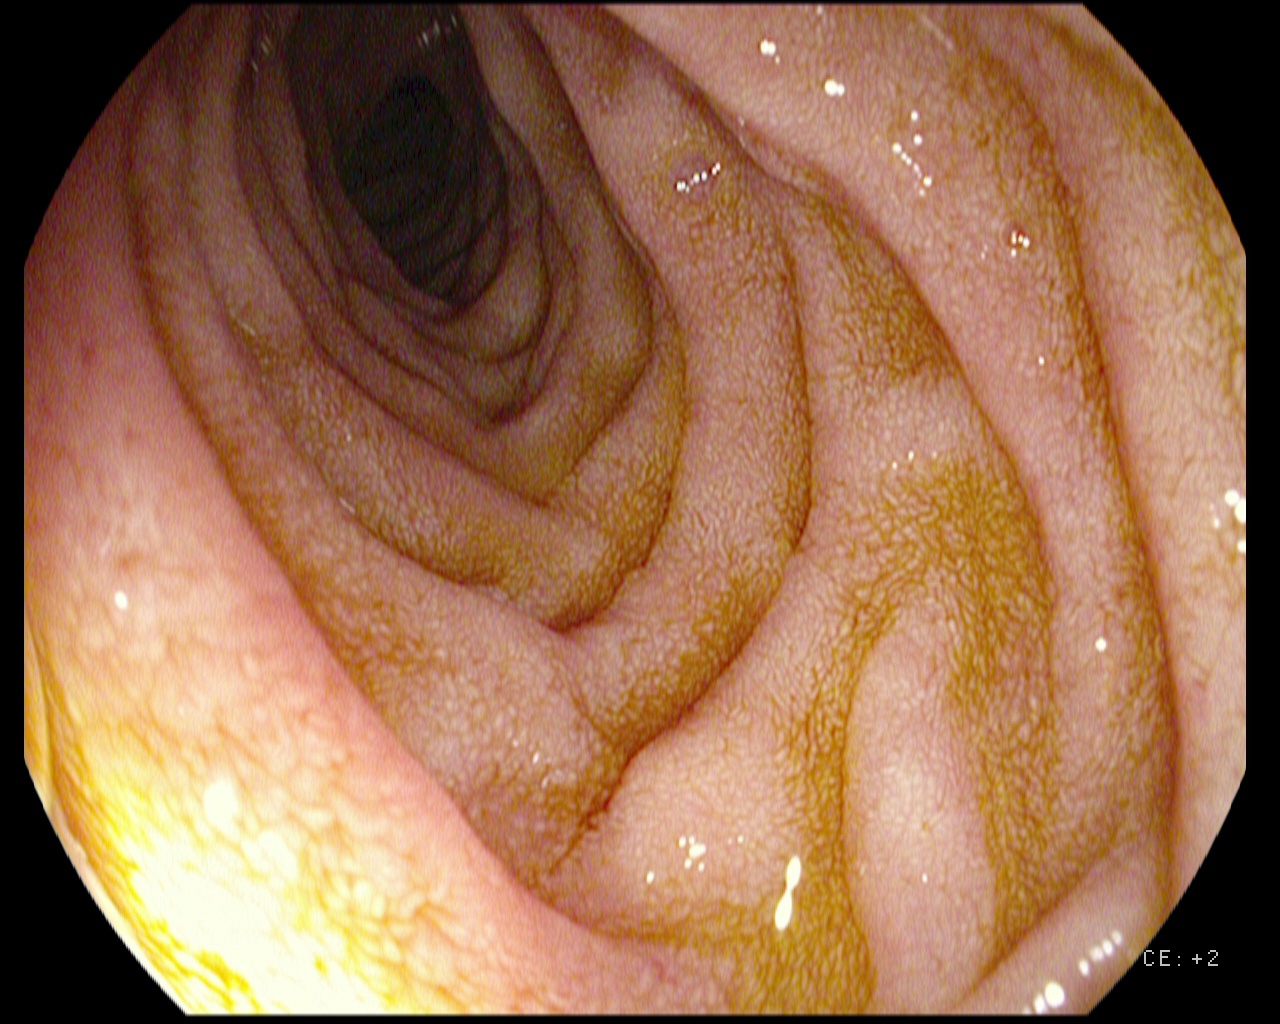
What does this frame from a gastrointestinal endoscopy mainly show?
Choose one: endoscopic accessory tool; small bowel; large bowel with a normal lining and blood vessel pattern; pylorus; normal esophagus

small bowel